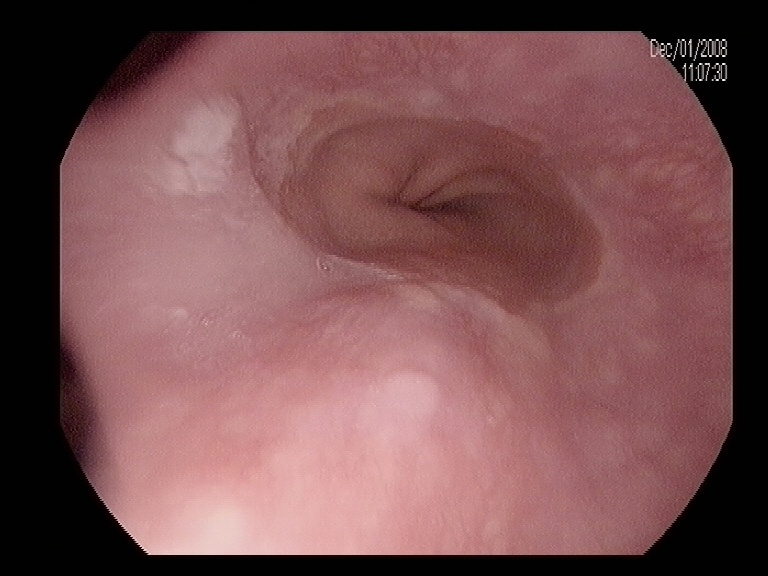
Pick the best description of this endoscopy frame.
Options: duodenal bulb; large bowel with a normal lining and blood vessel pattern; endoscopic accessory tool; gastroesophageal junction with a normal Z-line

gastroesophageal junction with a normal Z-line